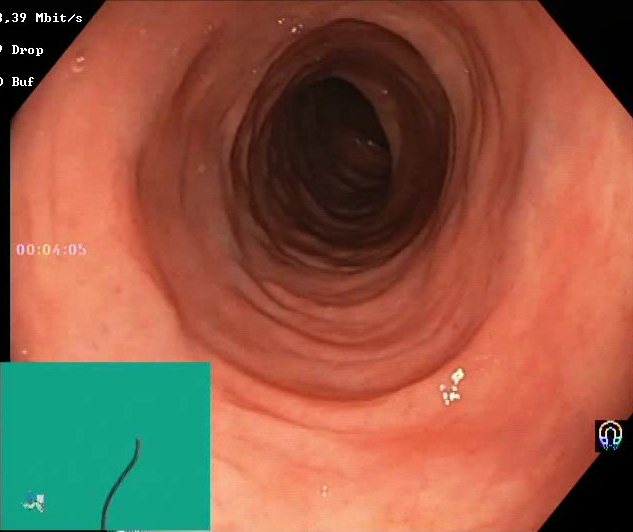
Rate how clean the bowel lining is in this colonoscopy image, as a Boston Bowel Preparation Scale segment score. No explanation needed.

Boston Bowel Preparation Scale score 2–3 (adequate preparation)